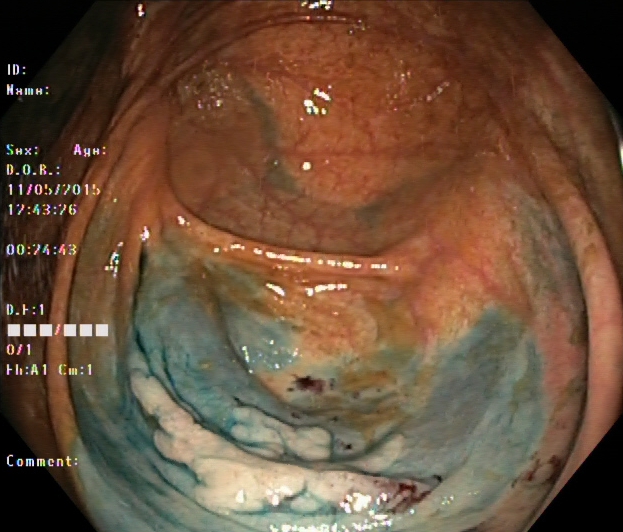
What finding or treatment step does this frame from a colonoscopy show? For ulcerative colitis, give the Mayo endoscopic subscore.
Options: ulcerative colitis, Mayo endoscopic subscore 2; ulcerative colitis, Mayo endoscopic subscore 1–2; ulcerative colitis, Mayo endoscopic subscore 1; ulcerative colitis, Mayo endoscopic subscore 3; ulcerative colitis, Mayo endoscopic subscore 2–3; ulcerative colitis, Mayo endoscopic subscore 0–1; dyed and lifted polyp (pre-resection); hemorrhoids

dyed and lifted polyp (pre-resection)